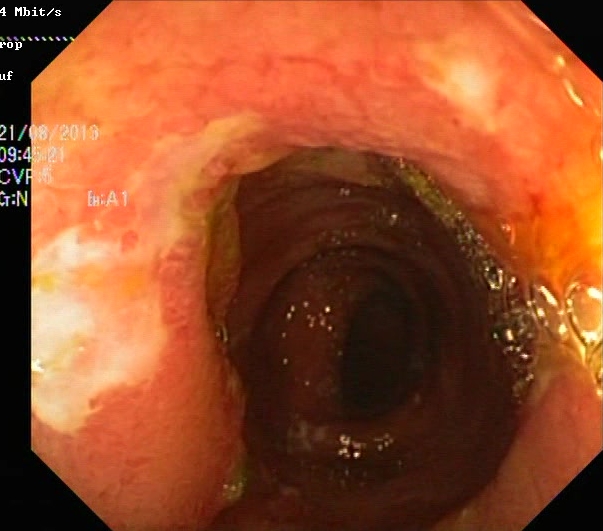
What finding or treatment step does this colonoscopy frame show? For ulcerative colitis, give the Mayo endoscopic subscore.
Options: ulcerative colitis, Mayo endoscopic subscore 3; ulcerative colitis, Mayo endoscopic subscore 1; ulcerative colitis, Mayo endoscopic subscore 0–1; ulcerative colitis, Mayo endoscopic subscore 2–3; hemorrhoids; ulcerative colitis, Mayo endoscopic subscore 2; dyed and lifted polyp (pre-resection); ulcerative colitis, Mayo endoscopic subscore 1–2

ulcerative colitis, Mayo endoscopic subscore 3